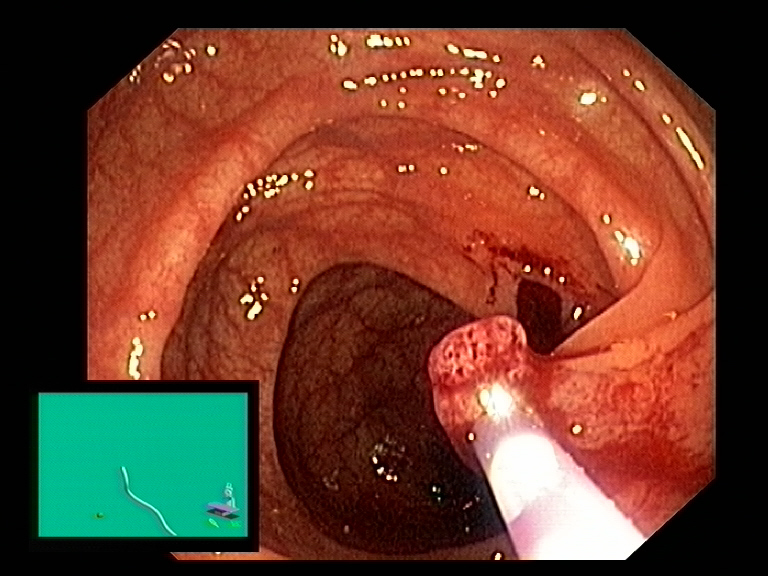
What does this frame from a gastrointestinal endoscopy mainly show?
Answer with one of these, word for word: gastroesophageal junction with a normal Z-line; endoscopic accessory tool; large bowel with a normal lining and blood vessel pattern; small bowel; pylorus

endoscopic accessory tool